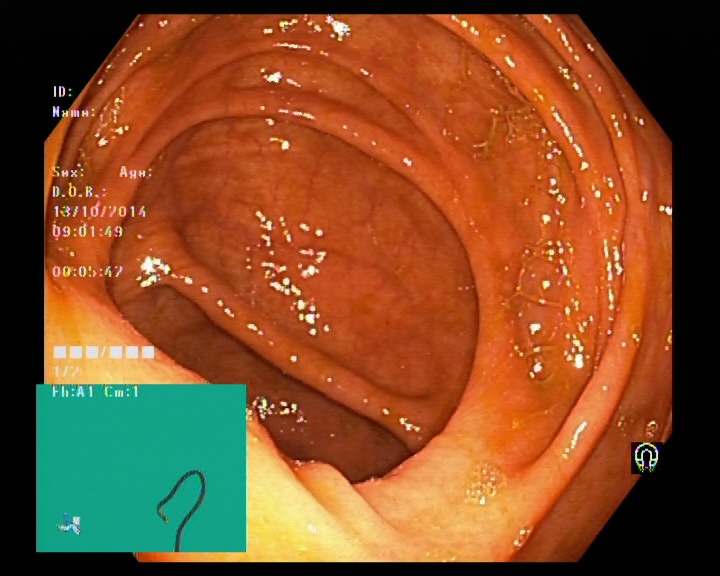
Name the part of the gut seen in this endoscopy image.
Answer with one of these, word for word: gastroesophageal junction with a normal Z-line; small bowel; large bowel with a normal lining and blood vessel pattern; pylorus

large bowel with a normal lining and blood vessel pattern